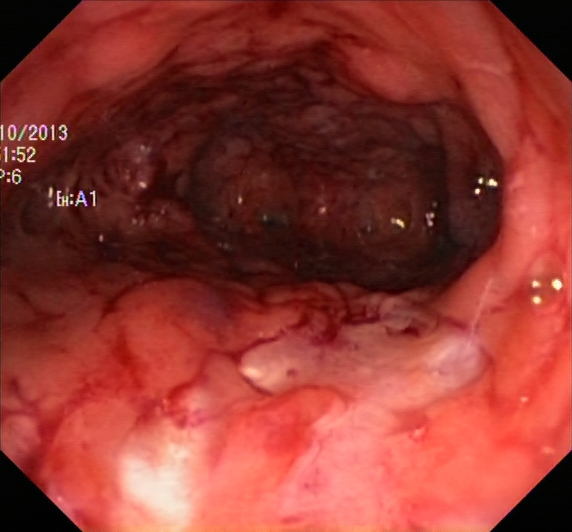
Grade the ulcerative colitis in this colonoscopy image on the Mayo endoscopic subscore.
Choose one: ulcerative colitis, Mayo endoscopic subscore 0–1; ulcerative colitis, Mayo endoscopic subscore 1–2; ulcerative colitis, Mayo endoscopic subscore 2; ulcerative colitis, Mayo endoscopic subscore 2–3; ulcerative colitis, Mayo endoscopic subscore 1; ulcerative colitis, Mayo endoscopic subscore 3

ulcerative colitis, Mayo endoscopic subscore 3